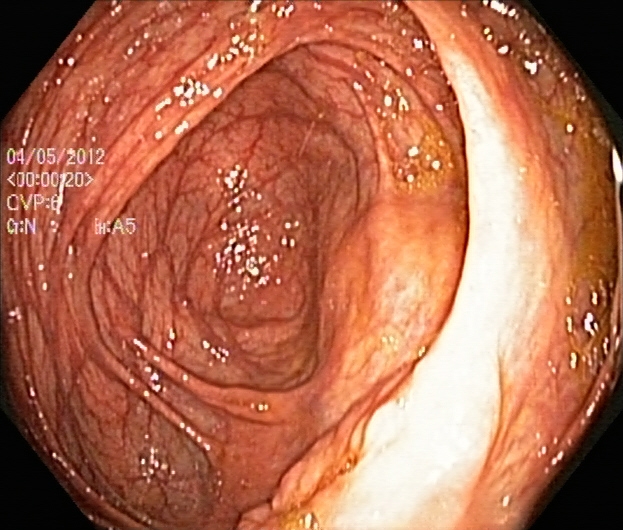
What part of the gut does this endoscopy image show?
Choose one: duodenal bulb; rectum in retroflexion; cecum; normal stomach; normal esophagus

cecum